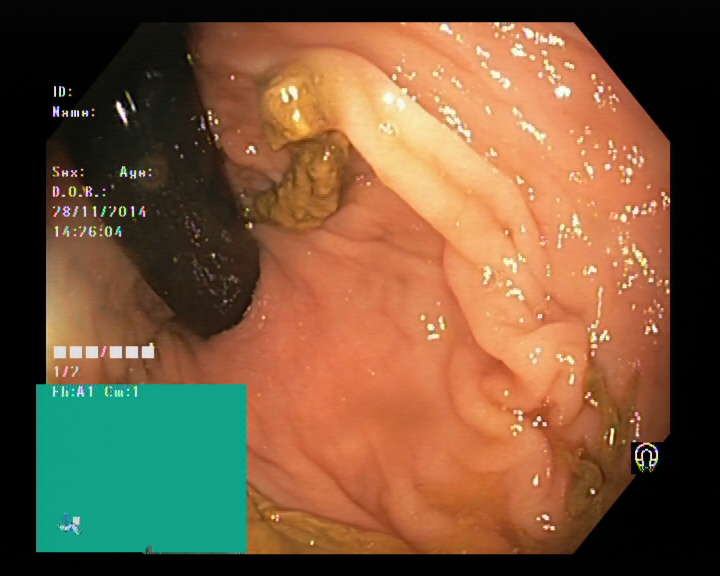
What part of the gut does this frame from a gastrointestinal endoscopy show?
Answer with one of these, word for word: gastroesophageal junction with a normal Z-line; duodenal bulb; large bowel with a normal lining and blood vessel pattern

large bowel with a normal lining and blood vessel pattern